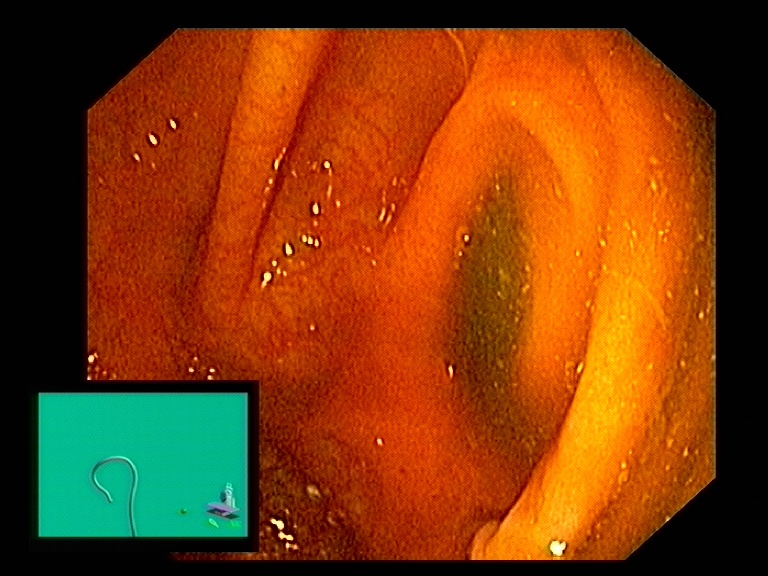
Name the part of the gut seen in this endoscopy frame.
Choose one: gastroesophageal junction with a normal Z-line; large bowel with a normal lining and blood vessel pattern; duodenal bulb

large bowel with a normal lining and blood vessel pattern